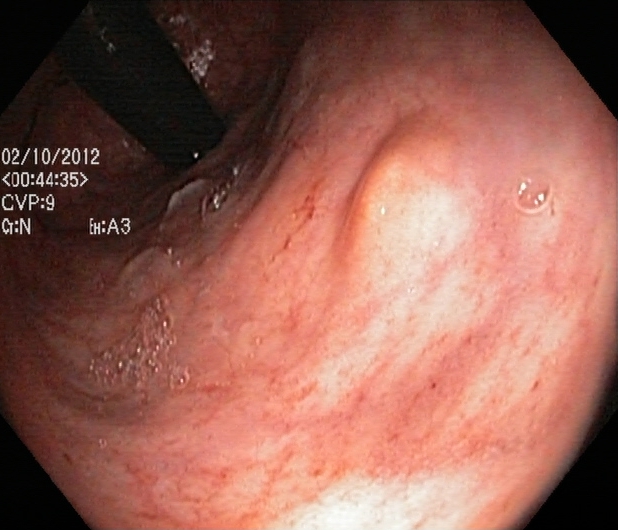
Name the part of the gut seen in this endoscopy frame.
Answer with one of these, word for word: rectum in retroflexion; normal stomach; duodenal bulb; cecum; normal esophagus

rectum in retroflexion